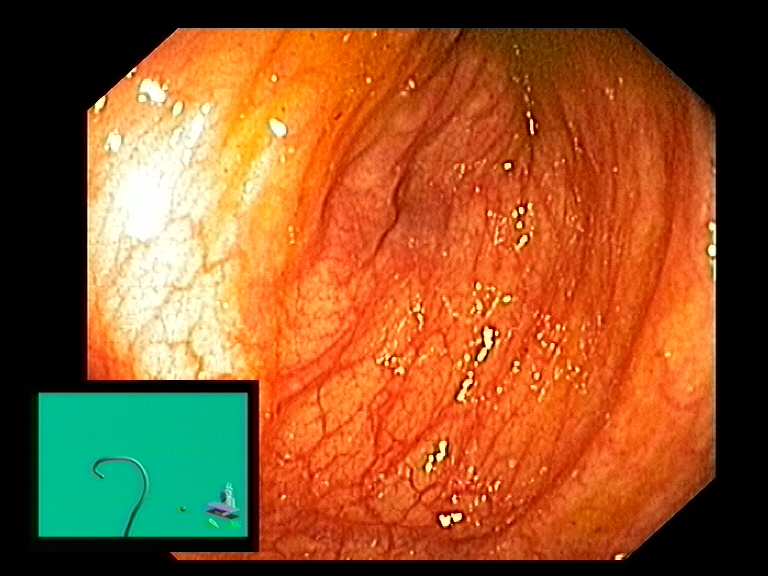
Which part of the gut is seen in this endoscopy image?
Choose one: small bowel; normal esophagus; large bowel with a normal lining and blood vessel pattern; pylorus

large bowel with a normal lining and blood vessel pattern